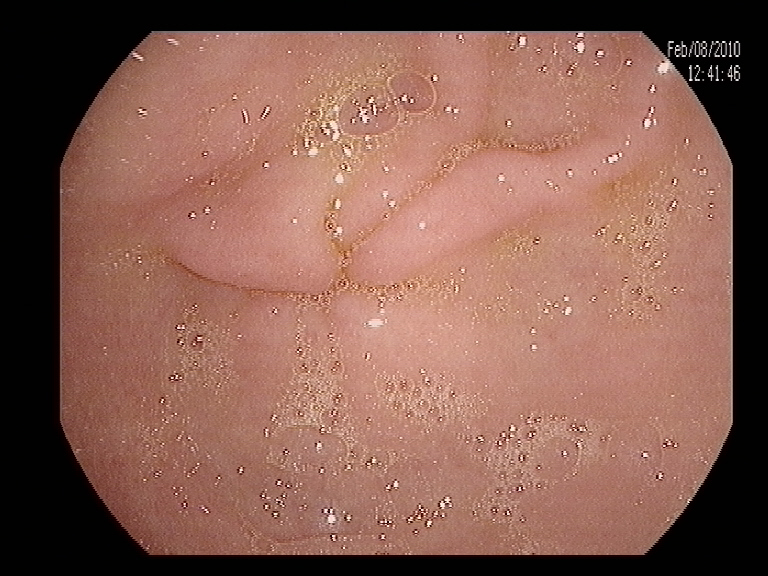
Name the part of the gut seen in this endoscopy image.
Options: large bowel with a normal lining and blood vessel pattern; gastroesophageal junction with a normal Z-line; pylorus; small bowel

pylorus